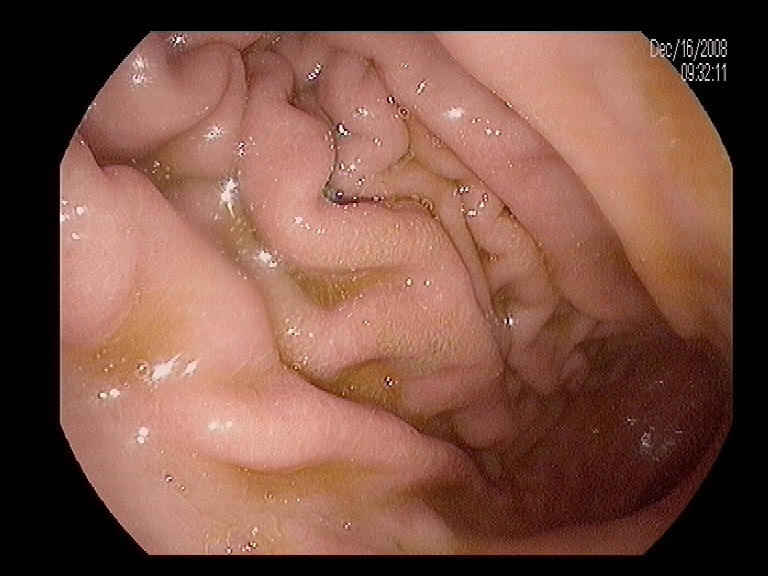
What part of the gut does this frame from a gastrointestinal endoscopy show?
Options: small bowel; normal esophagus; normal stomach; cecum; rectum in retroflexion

normal stomach